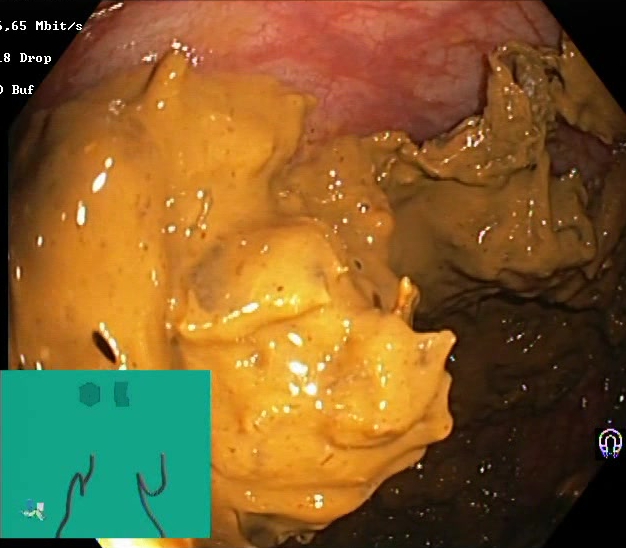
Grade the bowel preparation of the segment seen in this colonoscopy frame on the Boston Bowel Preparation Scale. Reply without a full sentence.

Boston Bowel Preparation Scale score 0–1 (inadequate preparation)